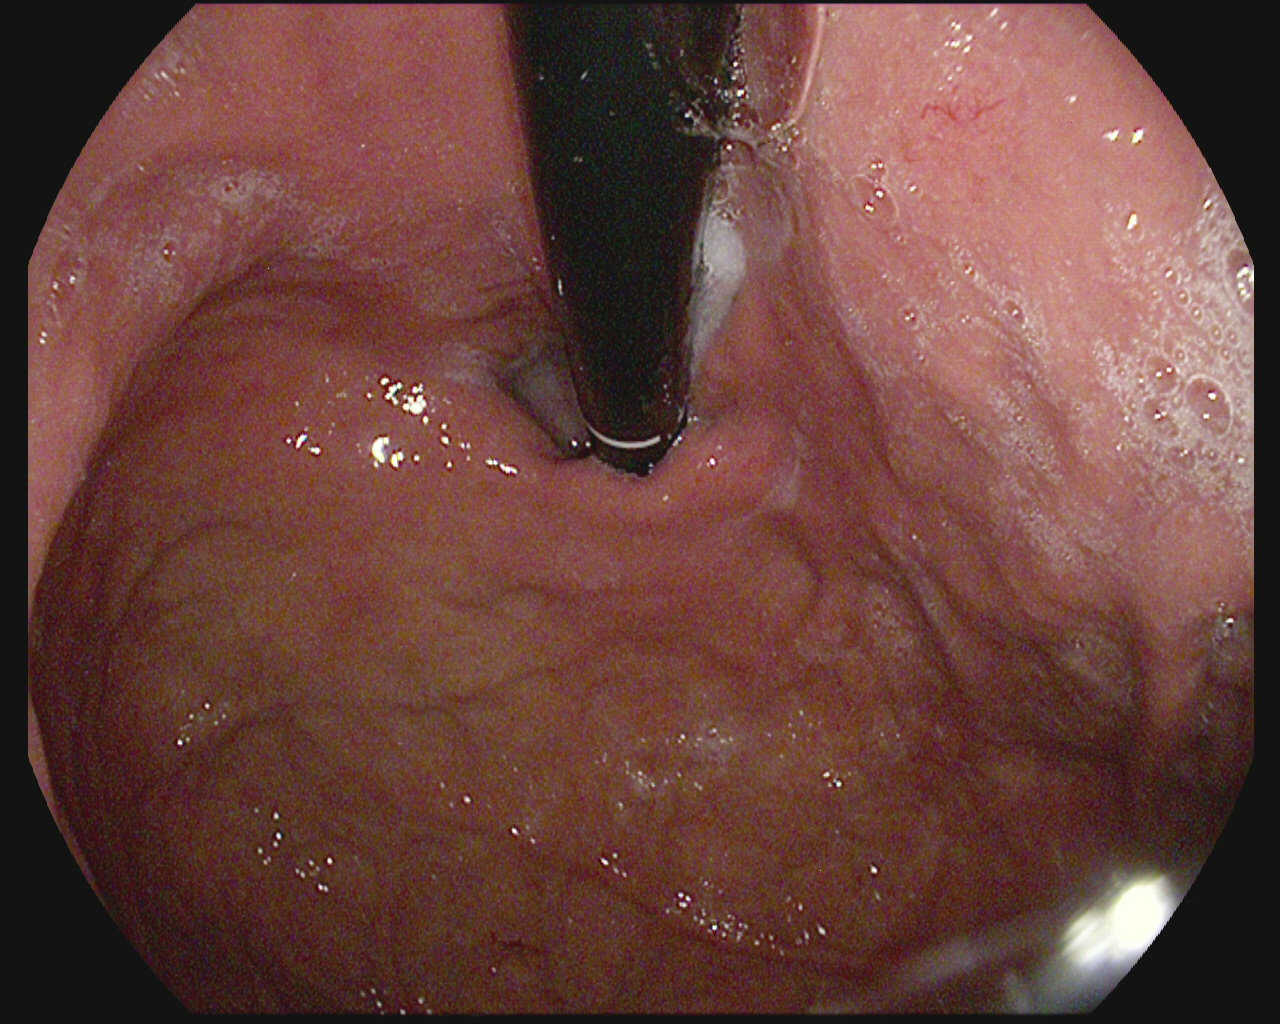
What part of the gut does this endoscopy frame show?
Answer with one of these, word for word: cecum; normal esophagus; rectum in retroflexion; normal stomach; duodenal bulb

normal stomach